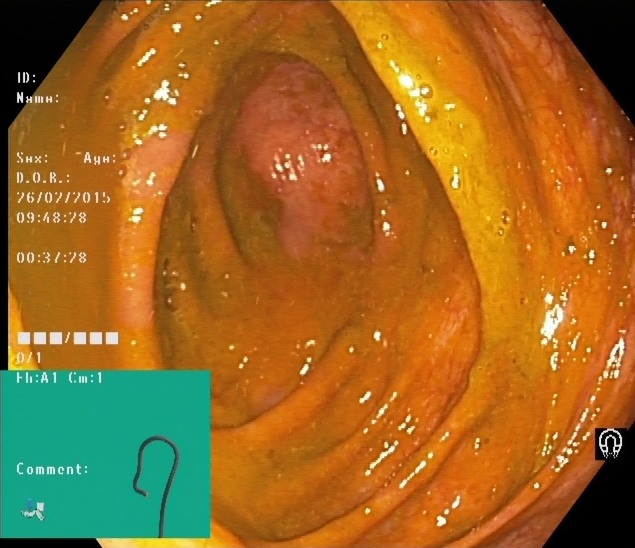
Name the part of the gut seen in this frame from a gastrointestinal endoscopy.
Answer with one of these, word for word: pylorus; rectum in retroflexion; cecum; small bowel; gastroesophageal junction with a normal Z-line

cecum